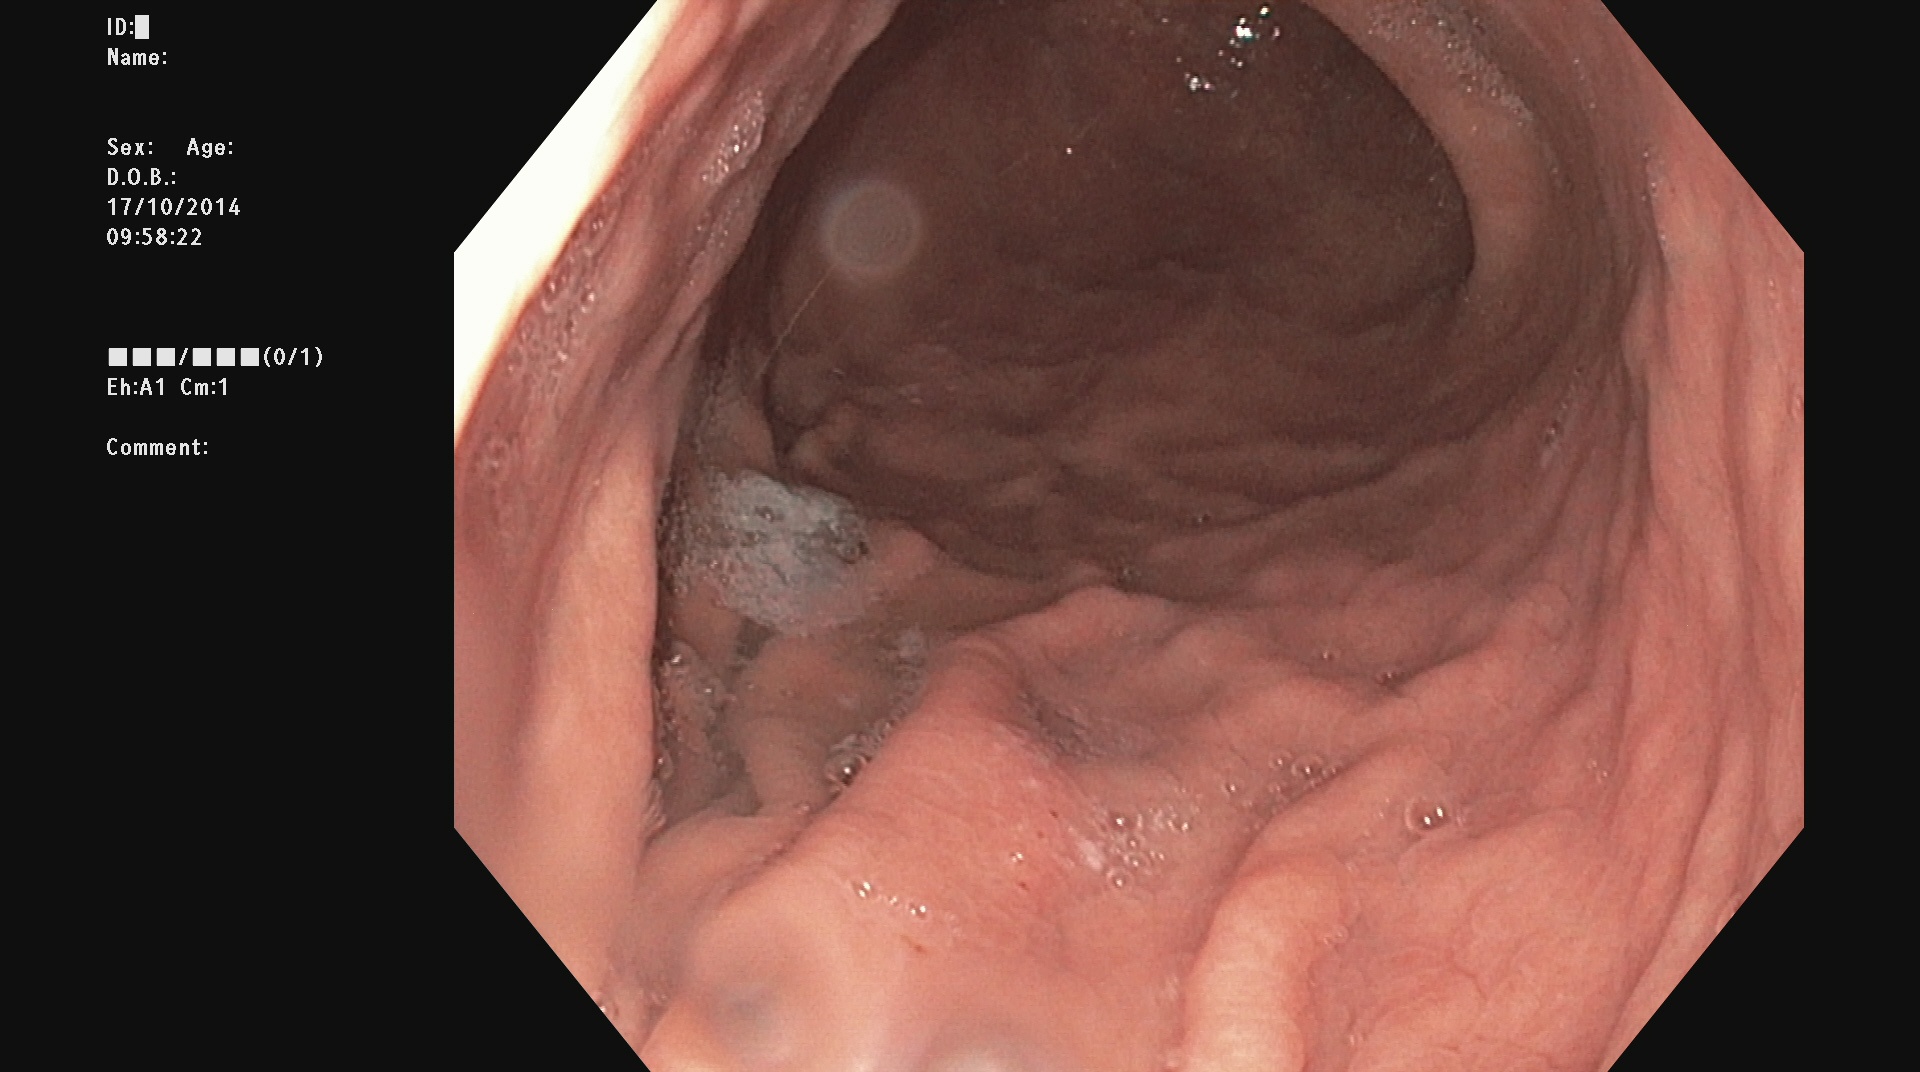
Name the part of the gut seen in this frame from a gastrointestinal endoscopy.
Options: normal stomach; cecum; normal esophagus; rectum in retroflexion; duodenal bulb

normal stomach